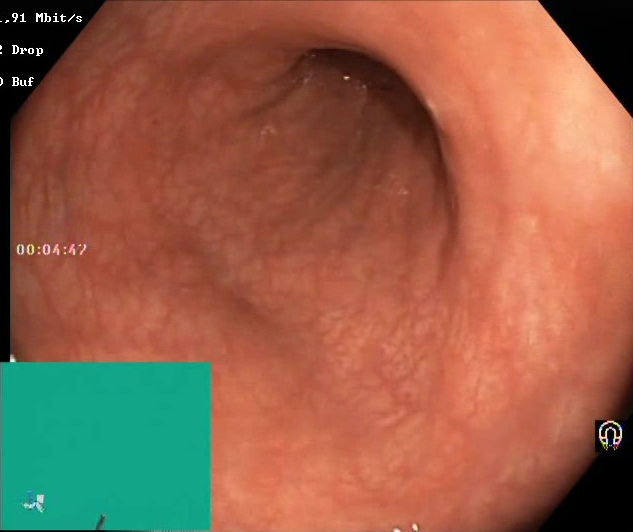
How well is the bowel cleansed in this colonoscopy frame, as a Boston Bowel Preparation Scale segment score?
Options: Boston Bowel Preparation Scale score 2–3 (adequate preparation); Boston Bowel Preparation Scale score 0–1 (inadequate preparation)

Boston Bowel Preparation Scale score 2–3 (adequate preparation)